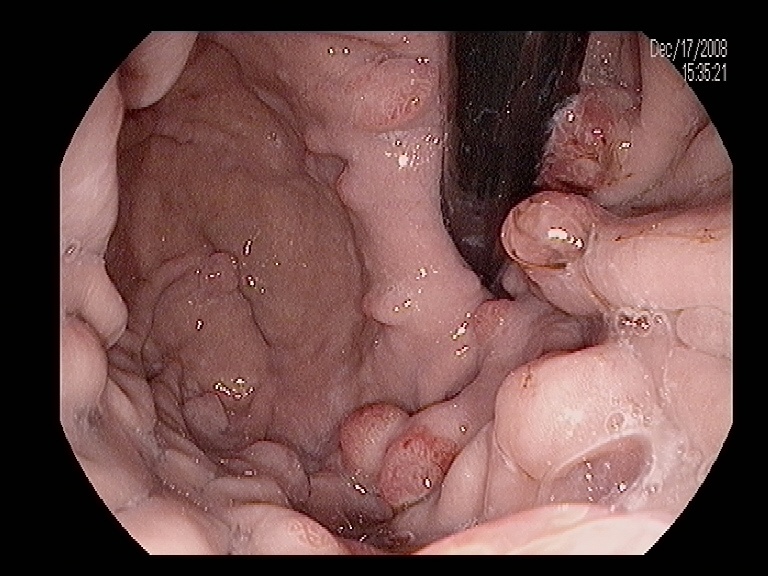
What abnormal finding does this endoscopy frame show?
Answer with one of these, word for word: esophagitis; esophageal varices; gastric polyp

gastric polyp